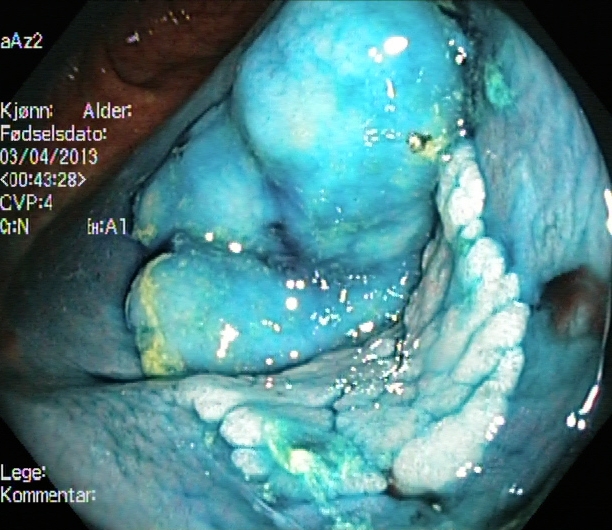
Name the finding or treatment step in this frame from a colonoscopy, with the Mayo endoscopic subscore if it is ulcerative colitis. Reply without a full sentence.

dyed and lifted polyp (pre-resection)